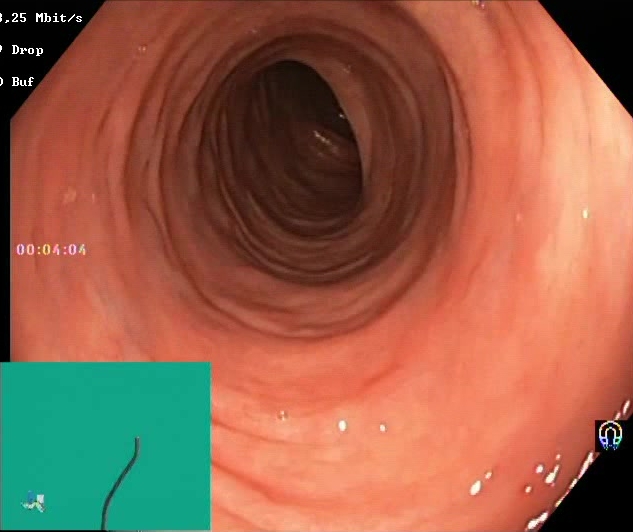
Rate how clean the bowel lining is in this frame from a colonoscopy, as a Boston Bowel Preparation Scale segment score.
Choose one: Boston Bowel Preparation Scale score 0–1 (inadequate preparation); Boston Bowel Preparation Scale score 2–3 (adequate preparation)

Boston Bowel Preparation Scale score 2–3 (adequate preparation)